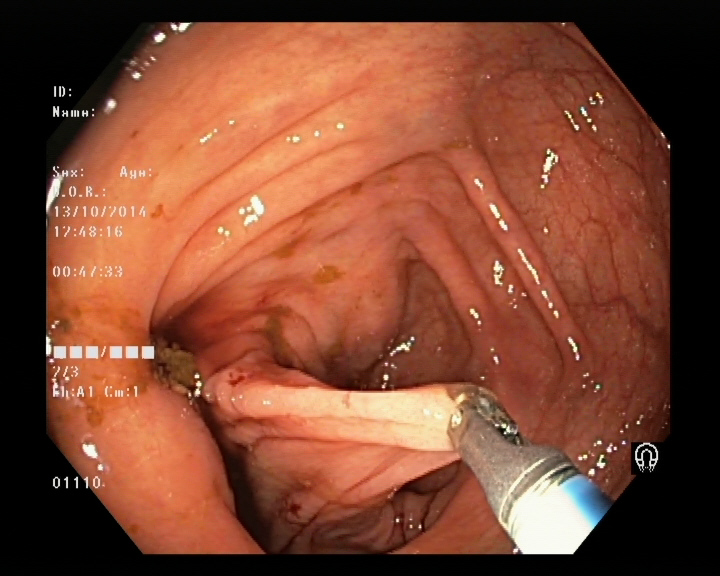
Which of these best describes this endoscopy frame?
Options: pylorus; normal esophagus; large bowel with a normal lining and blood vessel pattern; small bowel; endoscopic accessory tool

endoscopic accessory tool